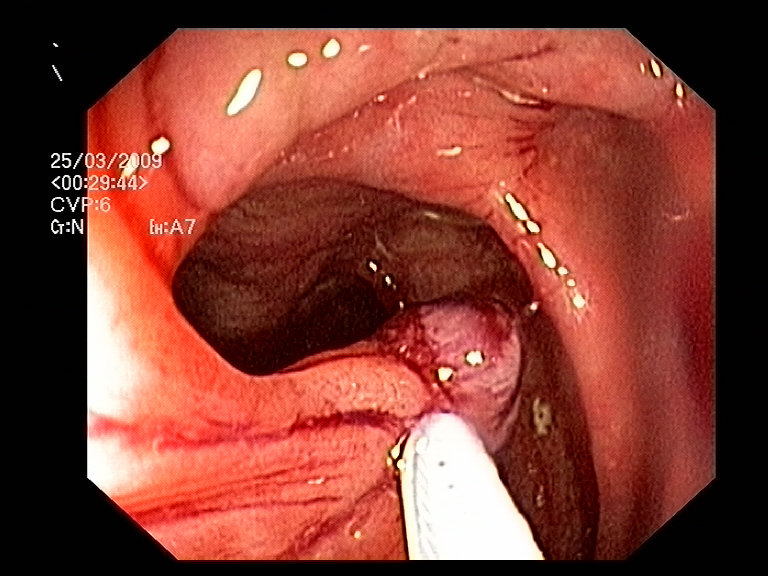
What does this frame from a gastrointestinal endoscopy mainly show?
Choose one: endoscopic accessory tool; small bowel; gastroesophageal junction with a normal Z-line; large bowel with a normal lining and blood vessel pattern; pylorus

endoscopic accessory tool